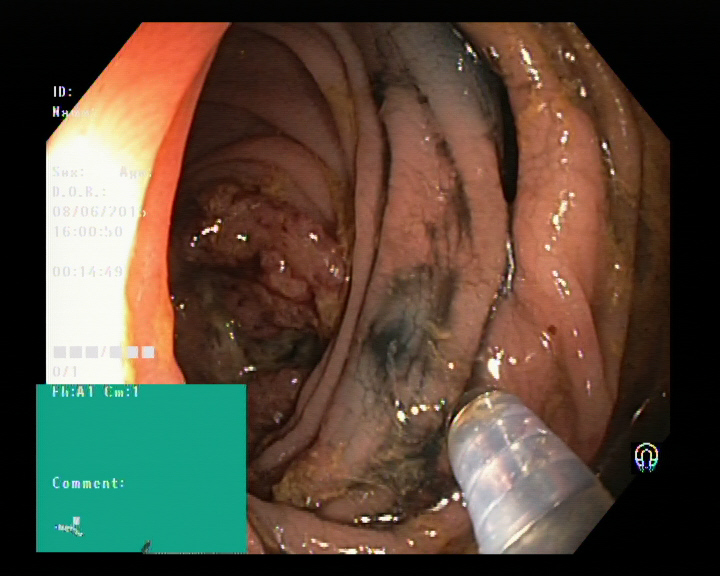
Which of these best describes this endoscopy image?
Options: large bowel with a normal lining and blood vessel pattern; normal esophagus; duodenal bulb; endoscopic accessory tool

endoscopic accessory tool